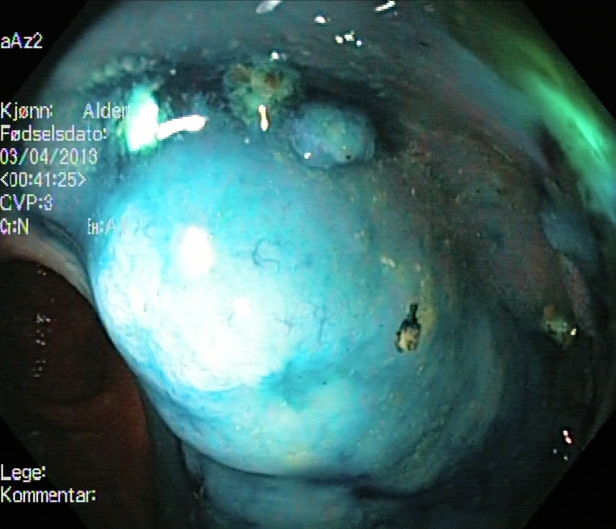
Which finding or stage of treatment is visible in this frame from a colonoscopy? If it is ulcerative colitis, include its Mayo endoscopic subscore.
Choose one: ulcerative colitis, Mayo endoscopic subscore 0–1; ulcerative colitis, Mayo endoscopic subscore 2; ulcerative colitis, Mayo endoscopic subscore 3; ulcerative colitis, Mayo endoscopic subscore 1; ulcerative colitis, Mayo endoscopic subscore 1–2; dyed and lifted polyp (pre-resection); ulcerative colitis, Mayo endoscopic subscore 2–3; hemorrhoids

dyed and lifted polyp (pre-resection)